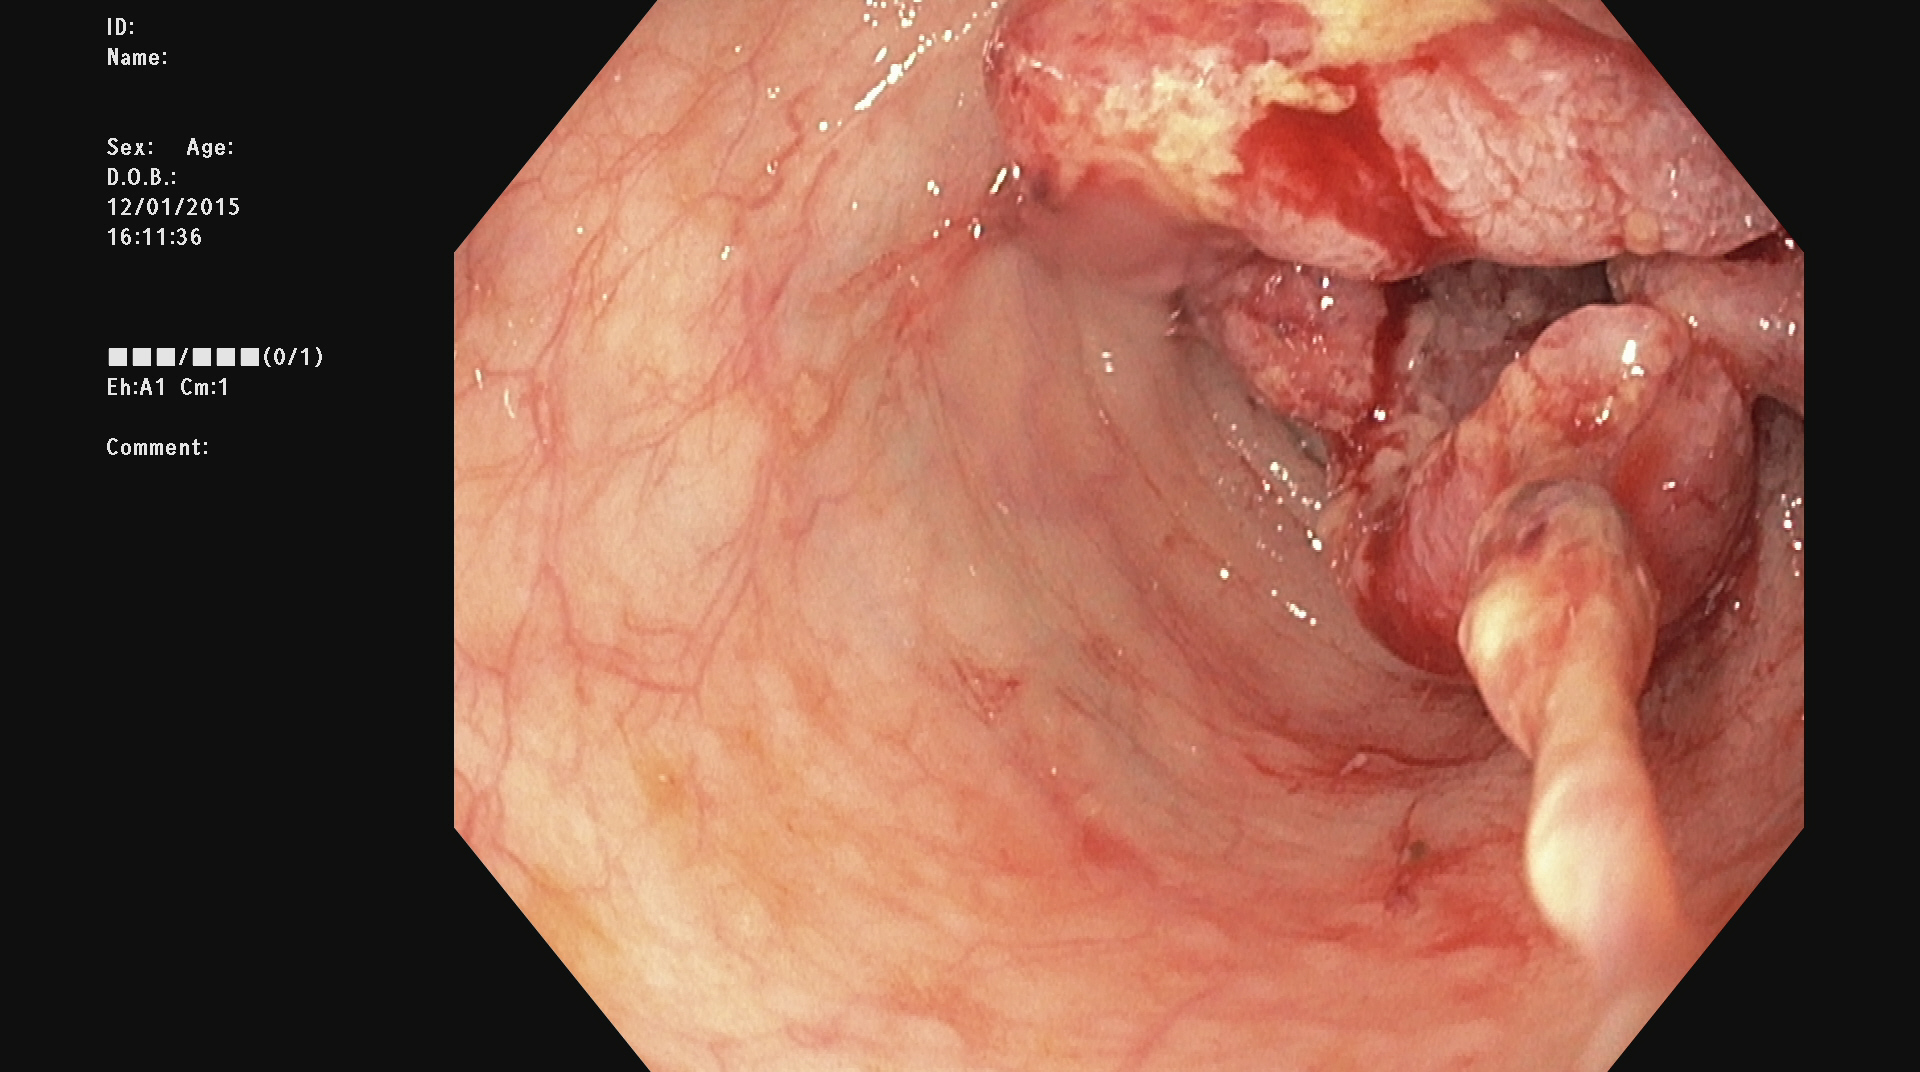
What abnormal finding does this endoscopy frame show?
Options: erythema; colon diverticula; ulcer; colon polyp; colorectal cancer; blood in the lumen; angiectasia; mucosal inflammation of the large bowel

colorectal cancer